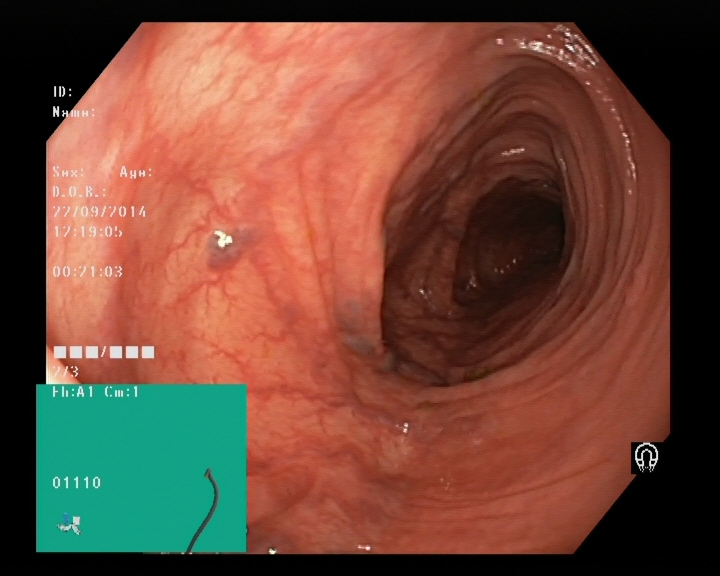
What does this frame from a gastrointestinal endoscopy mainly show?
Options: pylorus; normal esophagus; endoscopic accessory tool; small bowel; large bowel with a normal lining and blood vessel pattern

large bowel with a normal lining and blood vessel pattern